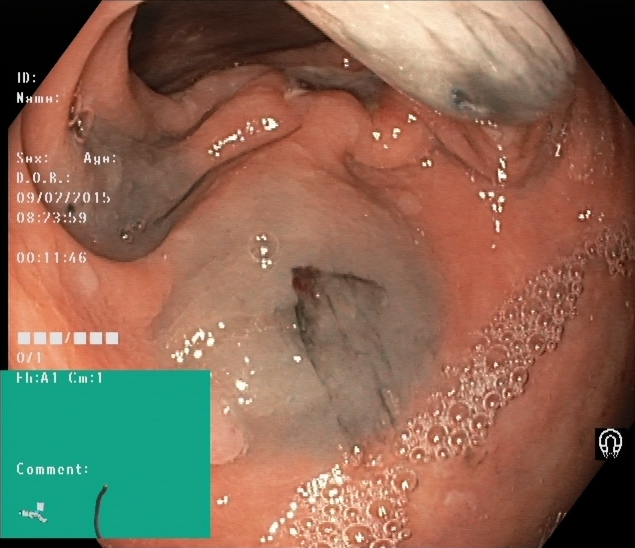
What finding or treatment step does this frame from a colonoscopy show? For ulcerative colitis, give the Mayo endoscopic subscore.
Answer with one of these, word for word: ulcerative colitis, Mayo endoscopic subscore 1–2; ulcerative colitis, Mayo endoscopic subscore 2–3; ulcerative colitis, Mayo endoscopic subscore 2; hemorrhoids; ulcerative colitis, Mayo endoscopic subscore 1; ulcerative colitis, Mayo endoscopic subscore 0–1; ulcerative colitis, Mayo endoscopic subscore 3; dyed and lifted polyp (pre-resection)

dyed and lifted polyp (pre-resection)